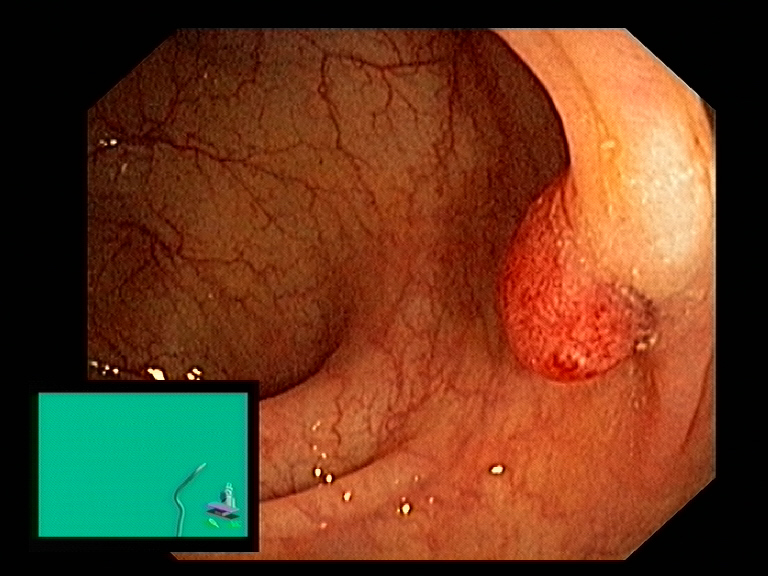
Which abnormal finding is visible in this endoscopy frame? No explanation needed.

colon polyp